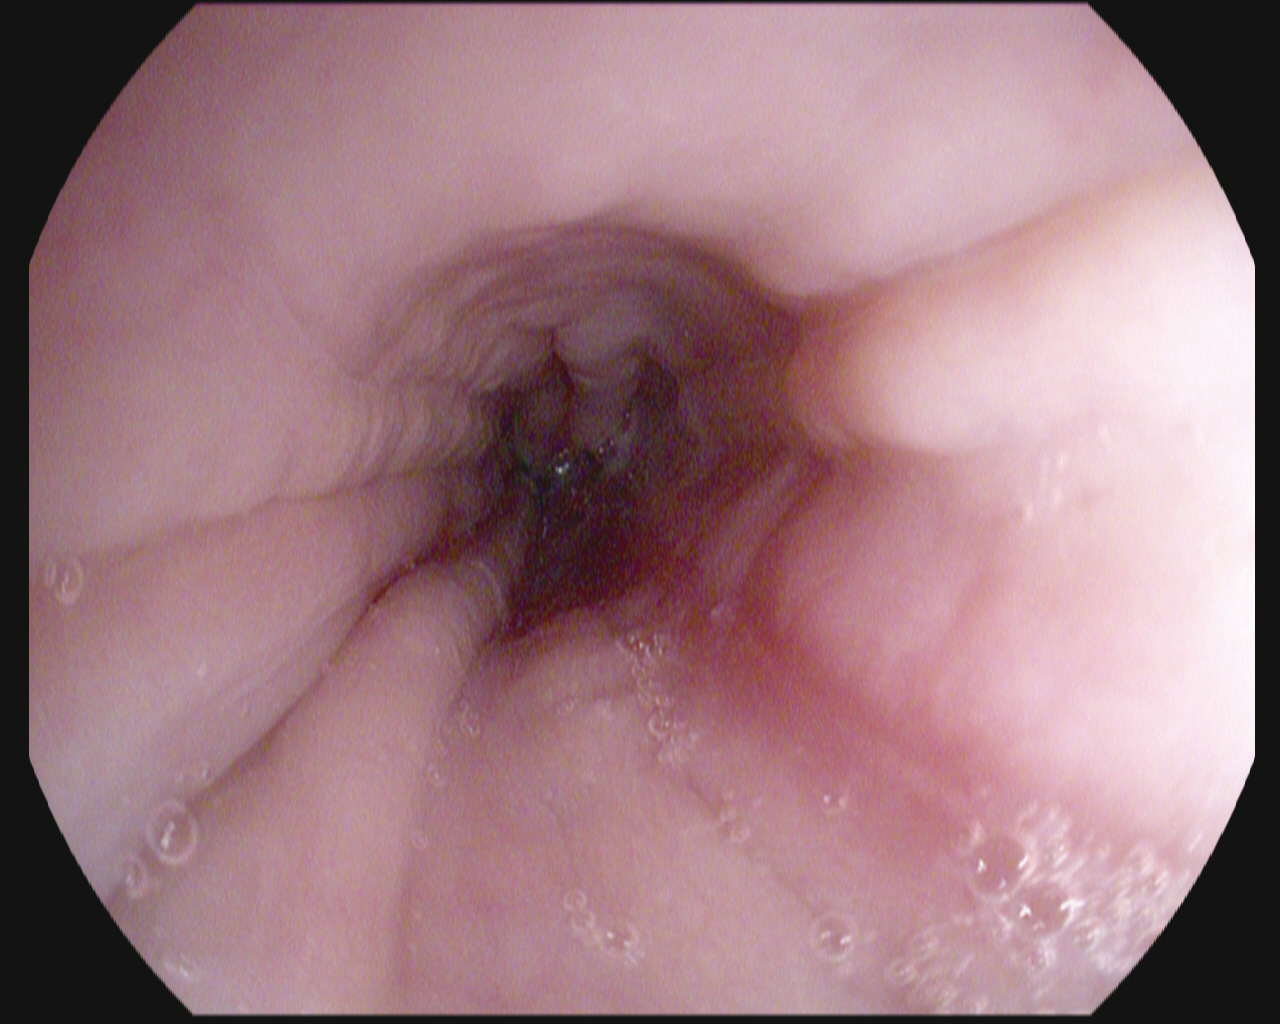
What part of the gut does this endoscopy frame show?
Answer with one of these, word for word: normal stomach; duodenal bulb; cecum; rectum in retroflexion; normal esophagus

normal esophagus